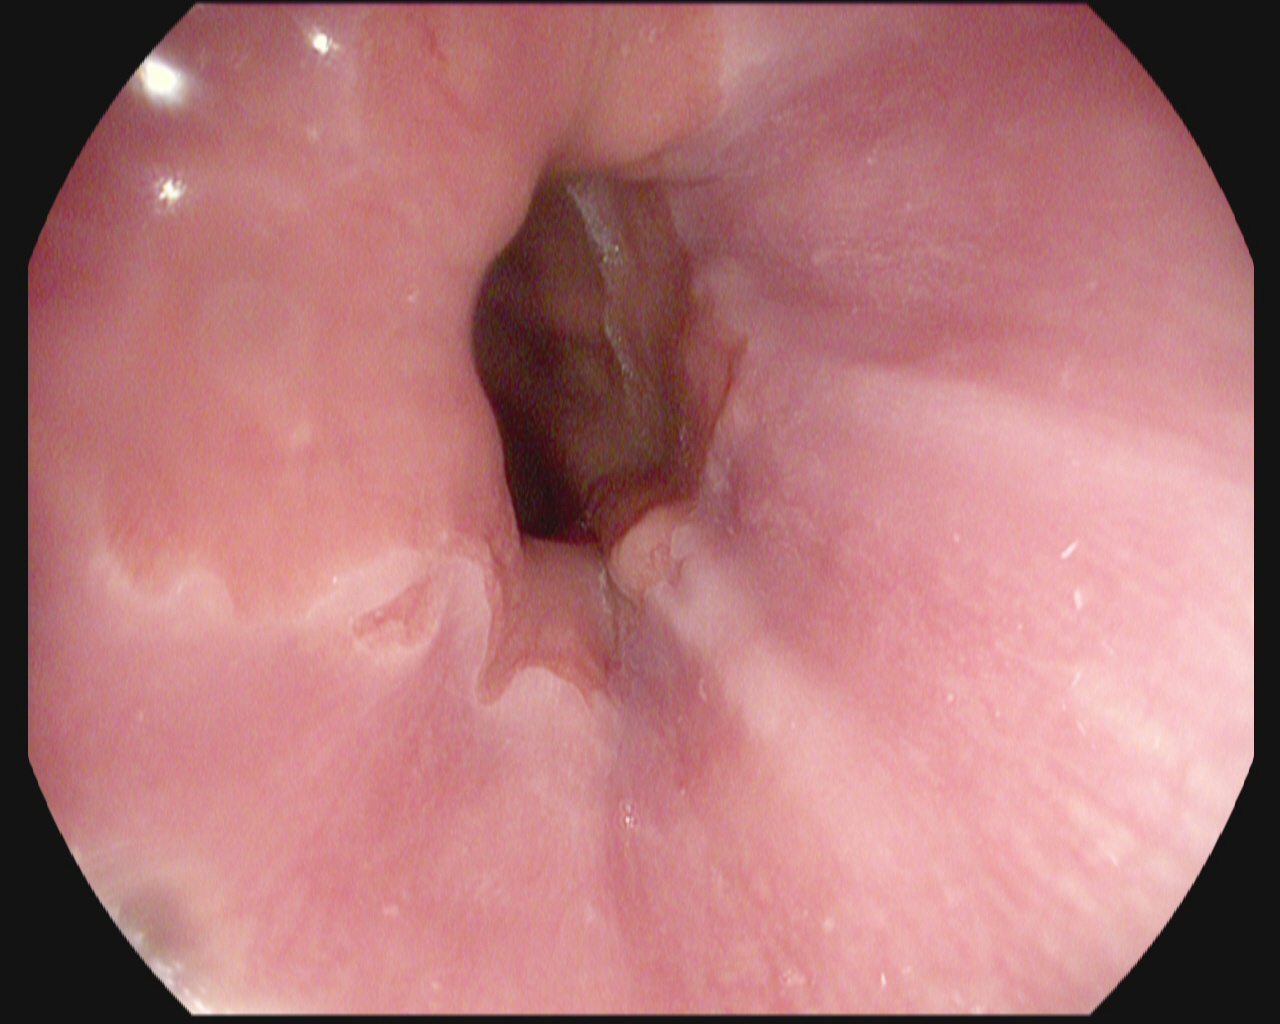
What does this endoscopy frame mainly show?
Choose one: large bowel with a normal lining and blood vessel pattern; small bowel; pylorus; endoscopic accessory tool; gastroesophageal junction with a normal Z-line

gastroesophageal junction with a normal Z-line